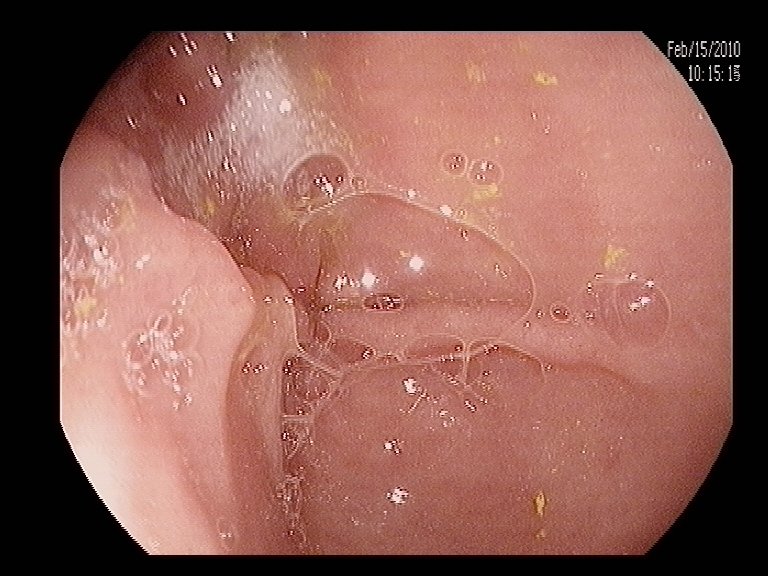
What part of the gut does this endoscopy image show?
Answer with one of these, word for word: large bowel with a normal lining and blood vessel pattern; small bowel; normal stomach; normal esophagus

normal stomach